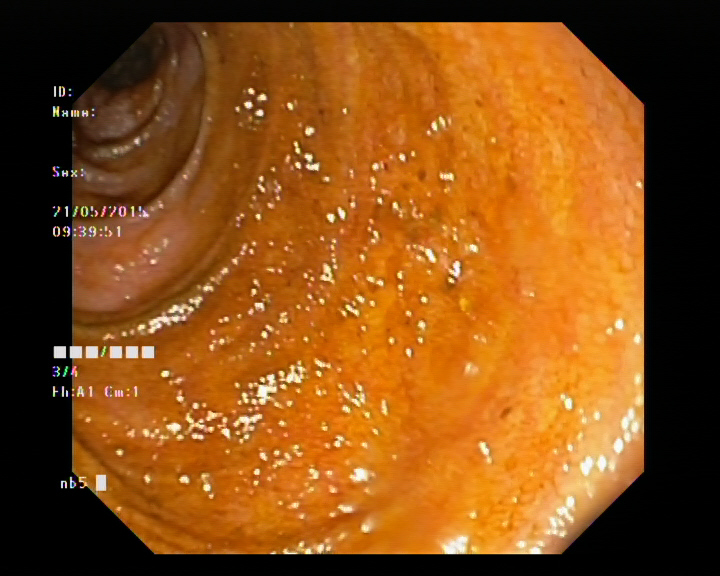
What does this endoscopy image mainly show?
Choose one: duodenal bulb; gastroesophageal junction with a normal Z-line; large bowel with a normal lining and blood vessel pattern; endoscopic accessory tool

large bowel with a normal lining and blood vessel pattern